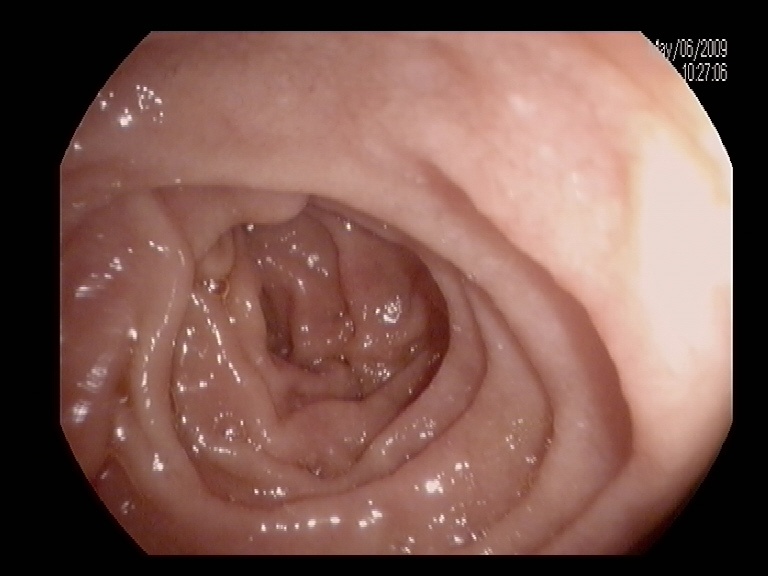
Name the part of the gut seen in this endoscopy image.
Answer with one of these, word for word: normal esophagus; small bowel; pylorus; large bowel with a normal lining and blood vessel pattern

small bowel